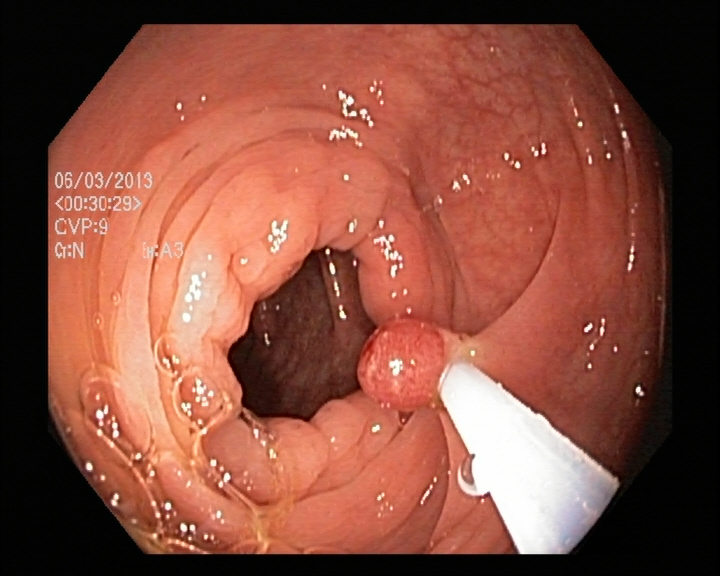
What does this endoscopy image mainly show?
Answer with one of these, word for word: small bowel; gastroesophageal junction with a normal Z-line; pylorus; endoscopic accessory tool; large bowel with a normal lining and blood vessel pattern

endoscopic accessory tool